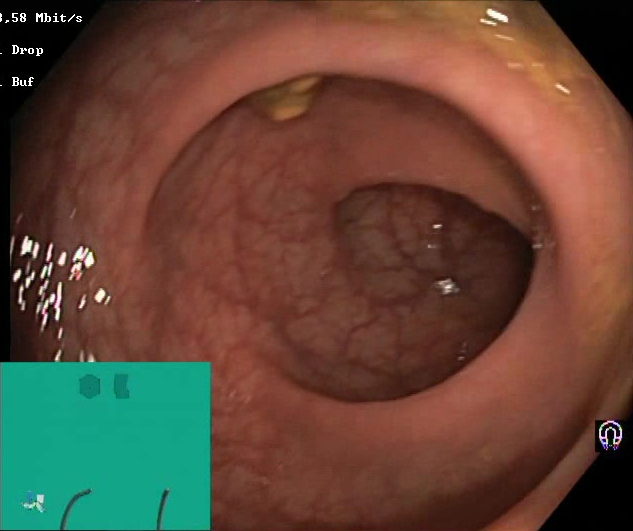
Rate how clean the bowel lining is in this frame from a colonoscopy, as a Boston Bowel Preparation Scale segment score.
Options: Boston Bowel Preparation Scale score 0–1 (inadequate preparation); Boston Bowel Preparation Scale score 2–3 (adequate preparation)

Boston Bowel Preparation Scale score 2–3 (adequate preparation)